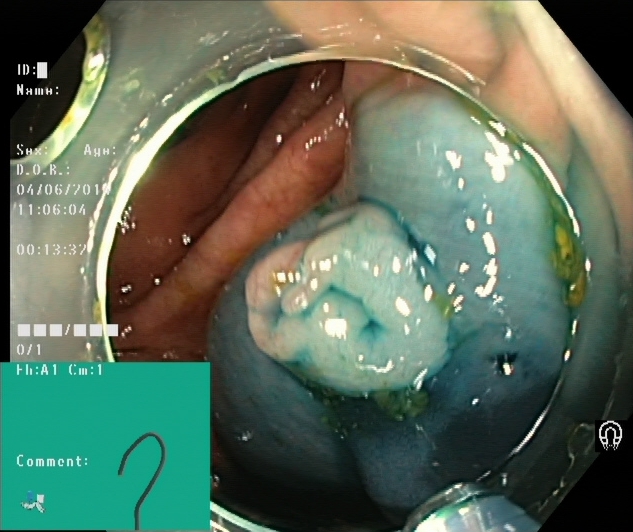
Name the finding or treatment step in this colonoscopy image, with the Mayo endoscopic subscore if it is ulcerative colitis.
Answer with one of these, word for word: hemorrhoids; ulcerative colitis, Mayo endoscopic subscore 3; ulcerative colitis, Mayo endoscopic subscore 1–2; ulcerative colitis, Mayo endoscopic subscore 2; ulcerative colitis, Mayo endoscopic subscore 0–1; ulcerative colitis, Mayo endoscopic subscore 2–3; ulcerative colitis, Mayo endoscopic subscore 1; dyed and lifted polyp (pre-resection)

dyed and lifted polyp (pre-resection)